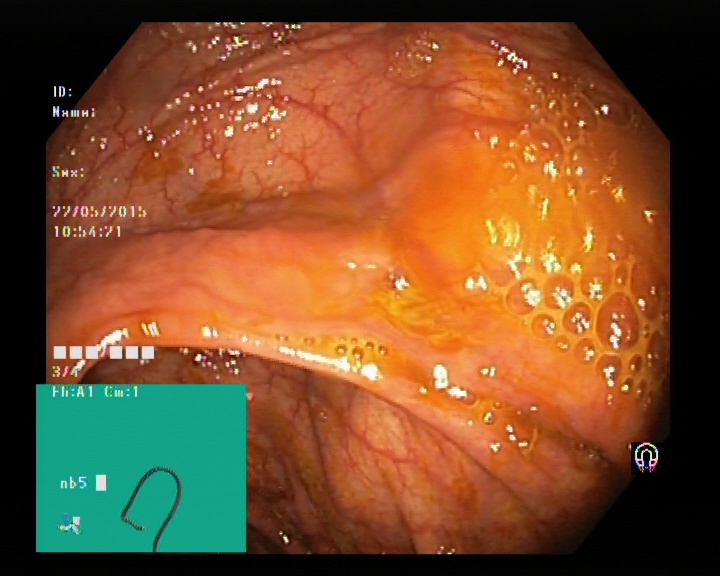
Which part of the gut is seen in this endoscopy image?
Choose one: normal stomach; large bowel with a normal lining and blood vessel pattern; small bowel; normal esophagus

large bowel with a normal lining and blood vessel pattern